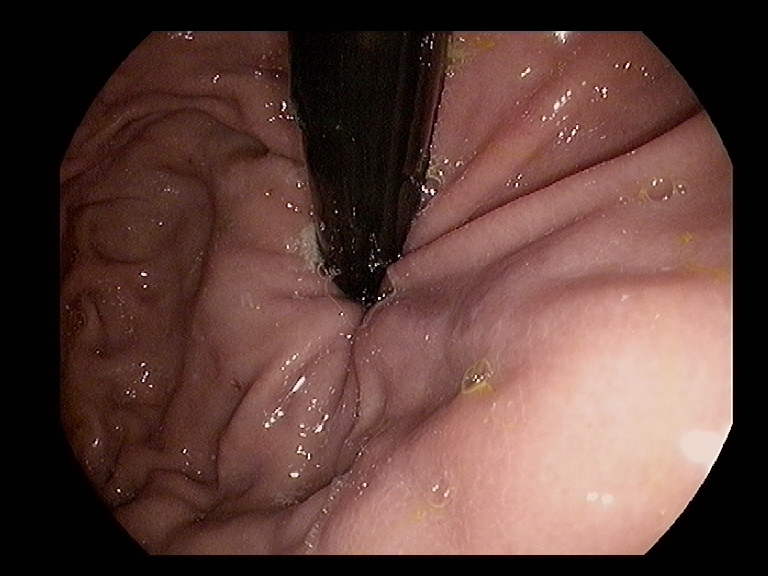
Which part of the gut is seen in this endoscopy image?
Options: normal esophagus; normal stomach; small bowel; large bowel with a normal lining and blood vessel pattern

normal stomach